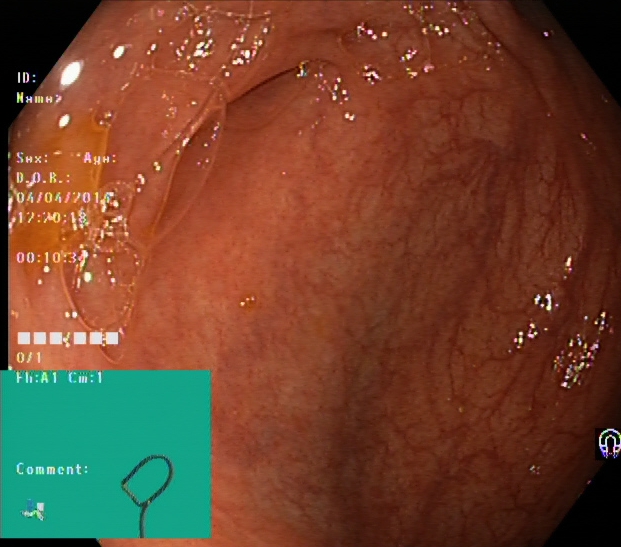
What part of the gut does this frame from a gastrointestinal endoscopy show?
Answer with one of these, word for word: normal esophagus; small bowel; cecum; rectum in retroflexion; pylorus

cecum